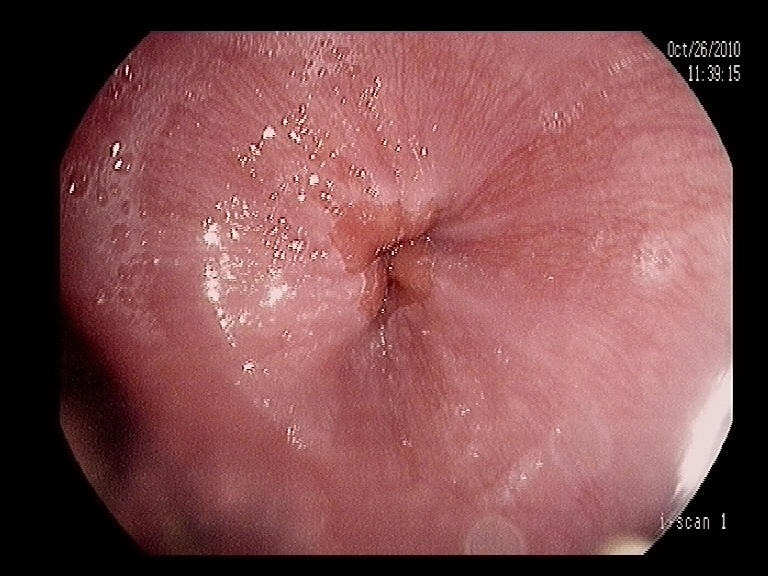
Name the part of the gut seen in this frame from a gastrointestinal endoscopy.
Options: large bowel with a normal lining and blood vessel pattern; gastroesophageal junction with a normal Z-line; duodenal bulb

gastroesophageal junction with a normal Z-line